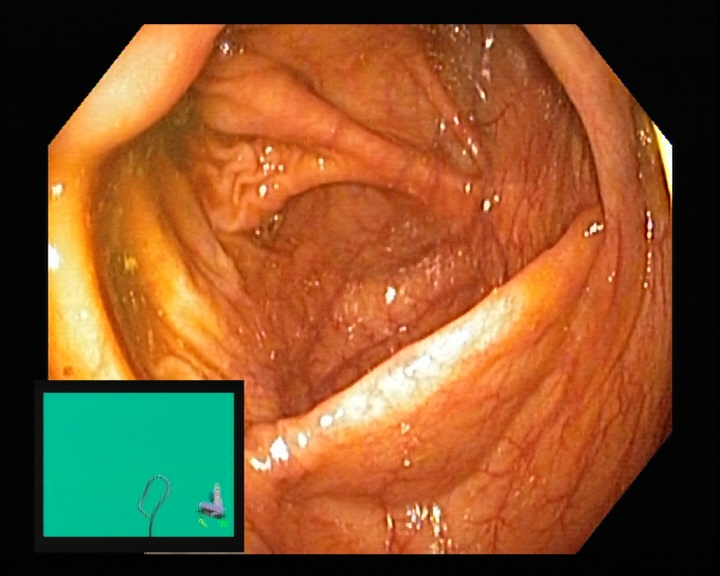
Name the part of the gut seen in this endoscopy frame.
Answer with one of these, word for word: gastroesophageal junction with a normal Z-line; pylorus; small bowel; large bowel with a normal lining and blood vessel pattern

large bowel with a normal lining and blood vessel pattern